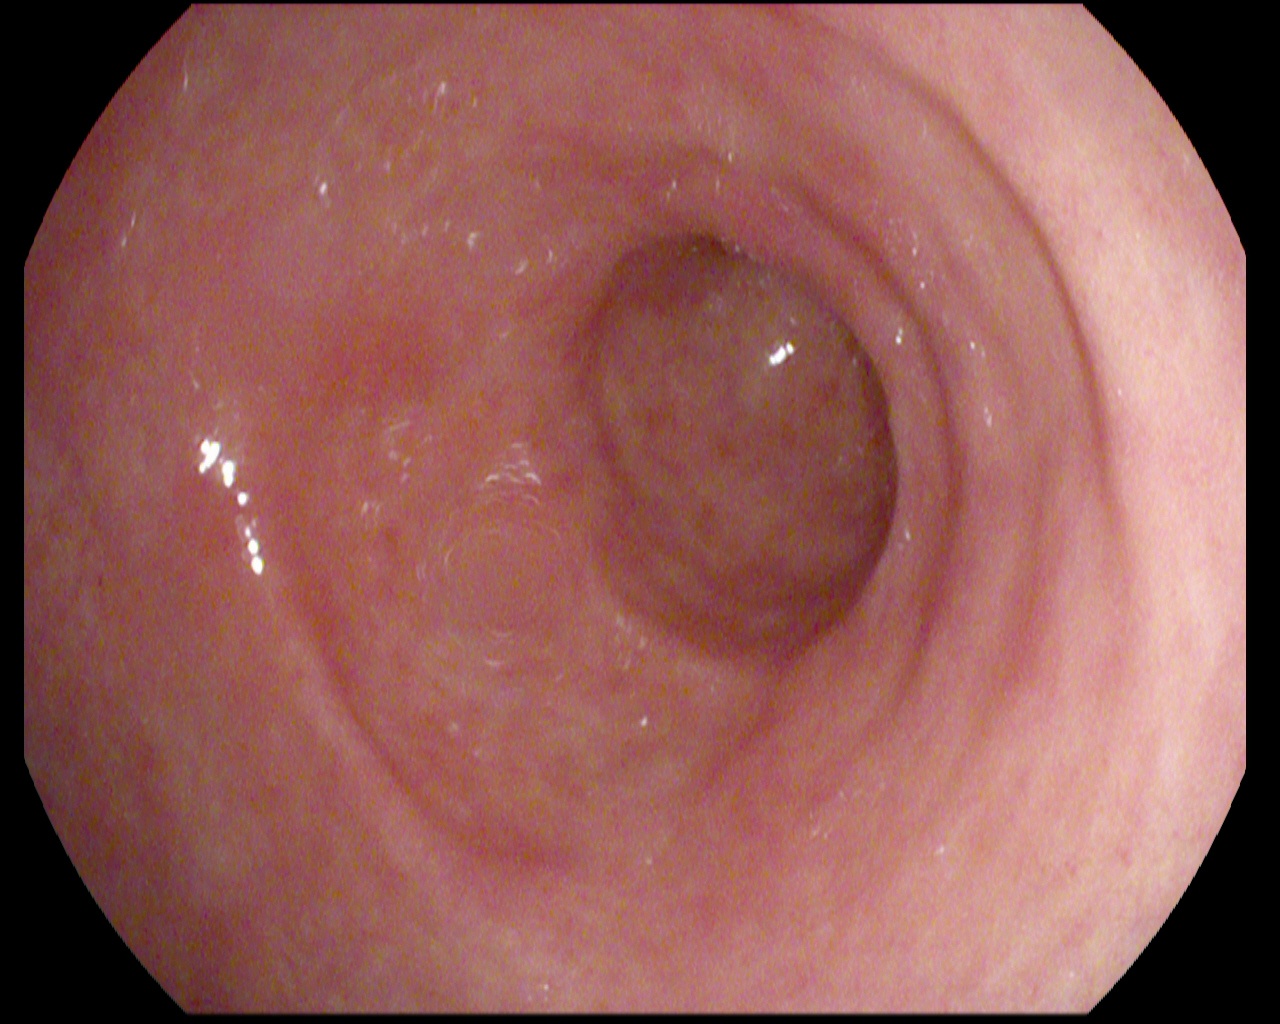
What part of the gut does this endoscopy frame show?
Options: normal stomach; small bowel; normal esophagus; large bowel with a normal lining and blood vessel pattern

normal stomach